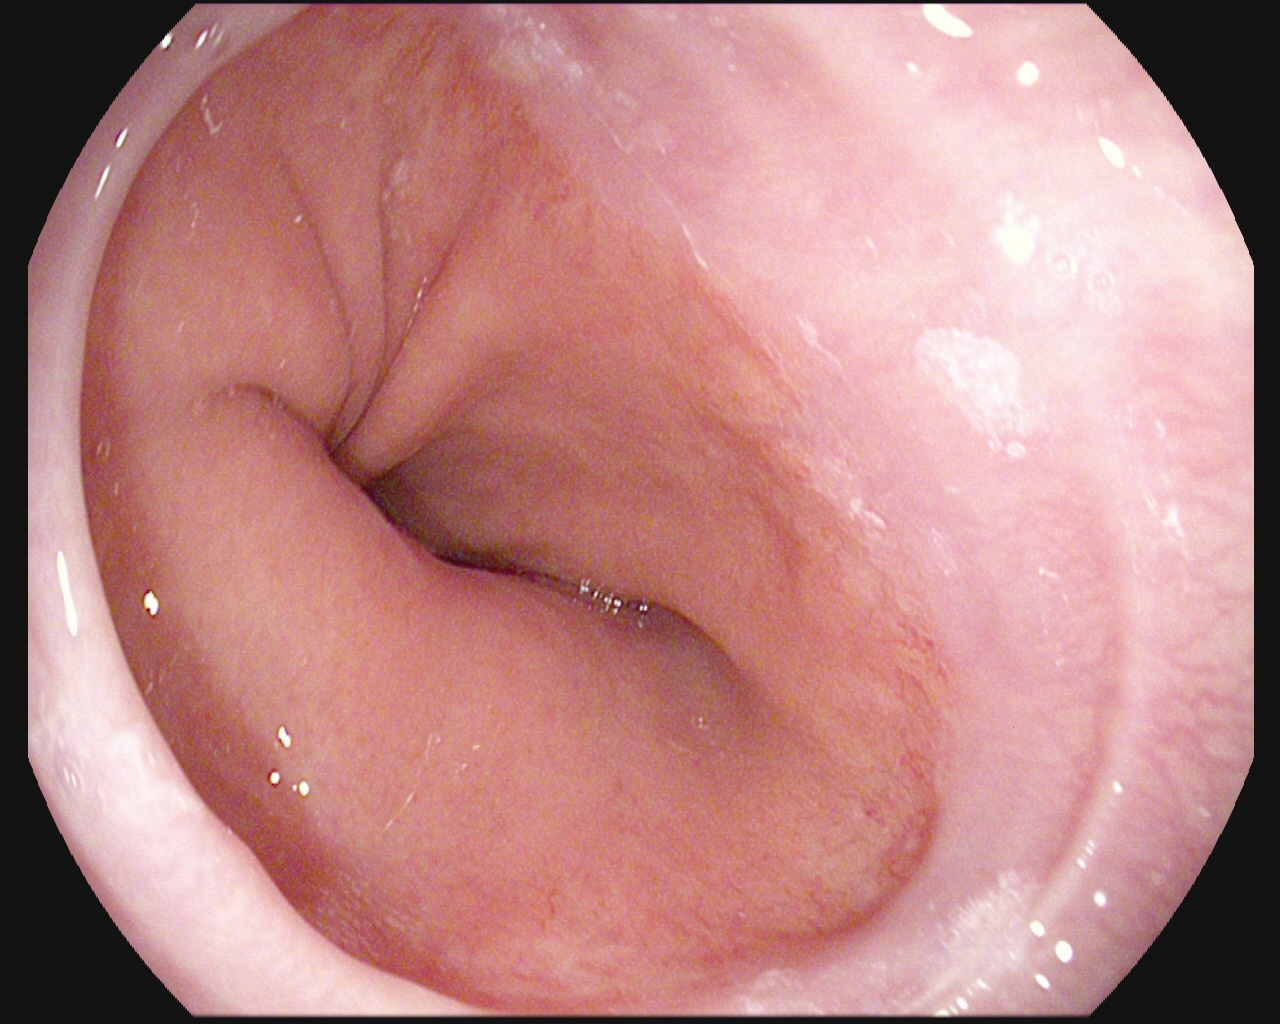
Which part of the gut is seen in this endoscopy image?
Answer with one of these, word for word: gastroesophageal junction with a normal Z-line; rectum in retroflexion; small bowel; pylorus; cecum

gastroesophageal junction with a normal Z-line